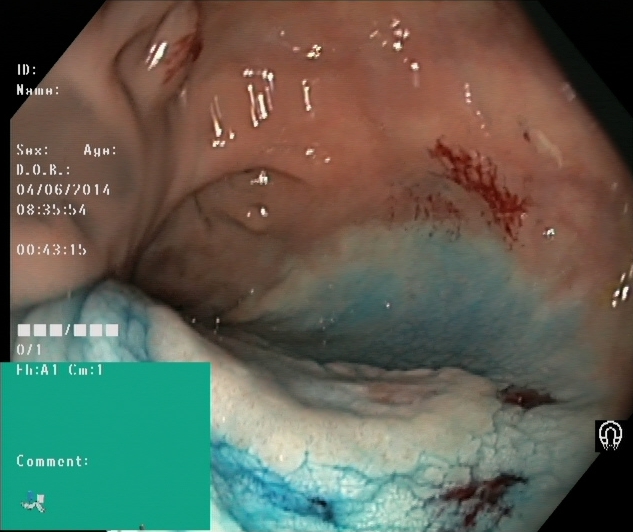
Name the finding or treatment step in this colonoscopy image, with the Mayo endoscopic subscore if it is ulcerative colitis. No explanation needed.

dyed and lifted polyp (pre-resection)